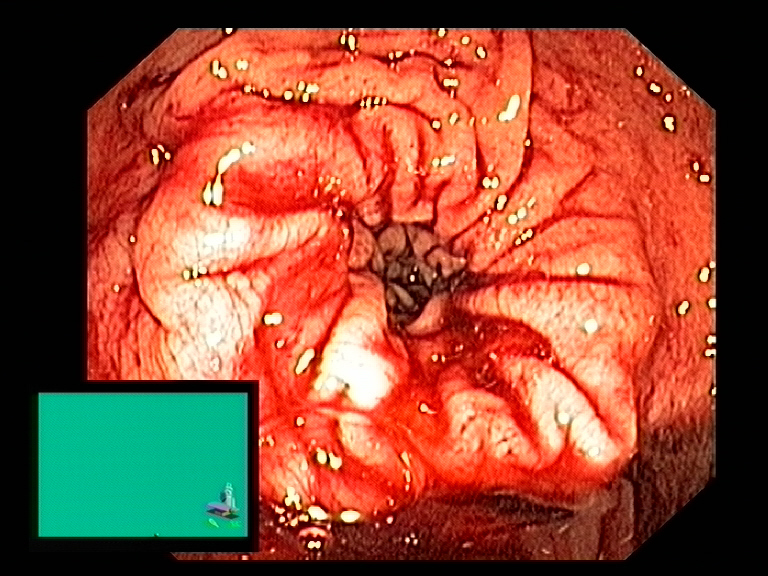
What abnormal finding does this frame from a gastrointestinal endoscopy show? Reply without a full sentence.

blood in the lumen